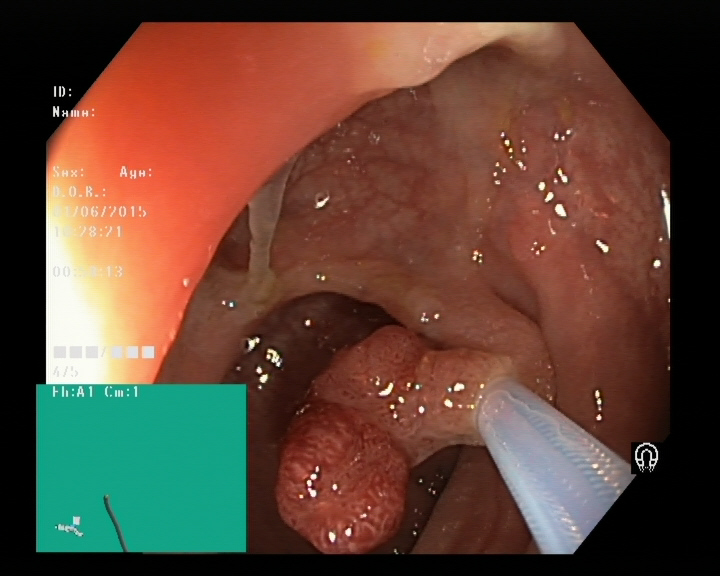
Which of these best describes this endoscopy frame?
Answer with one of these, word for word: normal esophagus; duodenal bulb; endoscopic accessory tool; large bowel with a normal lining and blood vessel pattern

endoscopic accessory tool